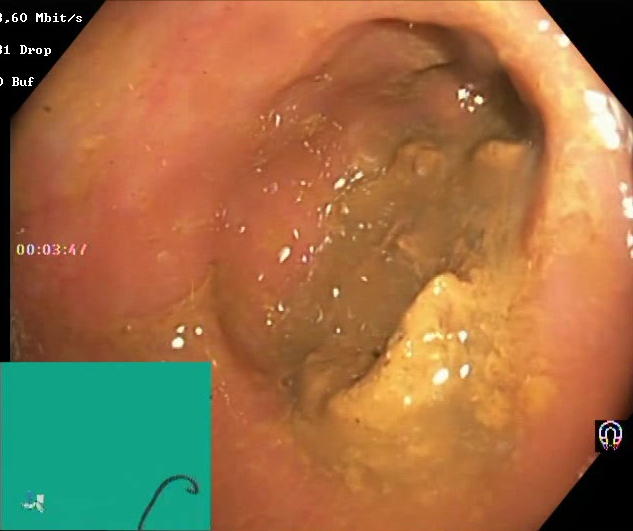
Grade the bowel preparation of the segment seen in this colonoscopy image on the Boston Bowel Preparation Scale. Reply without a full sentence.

Boston Bowel Preparation Scale score 0–1 (inadequate preparation)